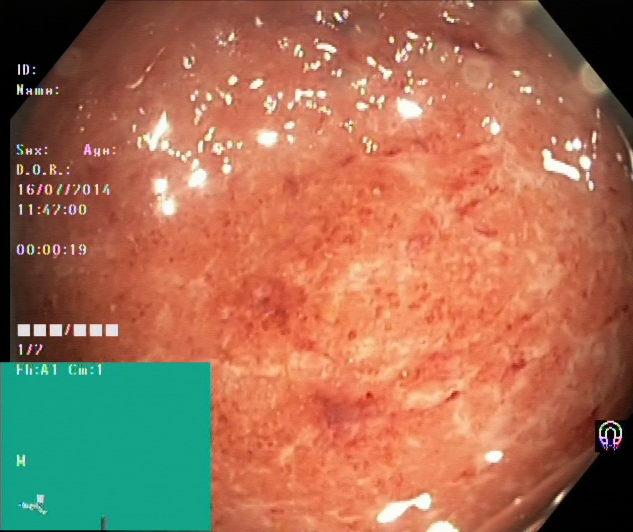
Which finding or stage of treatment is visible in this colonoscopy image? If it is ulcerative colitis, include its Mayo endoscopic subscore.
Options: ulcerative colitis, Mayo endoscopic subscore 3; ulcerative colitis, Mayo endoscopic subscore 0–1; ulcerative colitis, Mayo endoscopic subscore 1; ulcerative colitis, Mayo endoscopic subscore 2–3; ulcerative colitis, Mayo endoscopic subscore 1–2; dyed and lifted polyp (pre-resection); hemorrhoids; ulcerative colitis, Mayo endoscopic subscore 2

ulcerative colitis, Mayo endoscopic subscore 2